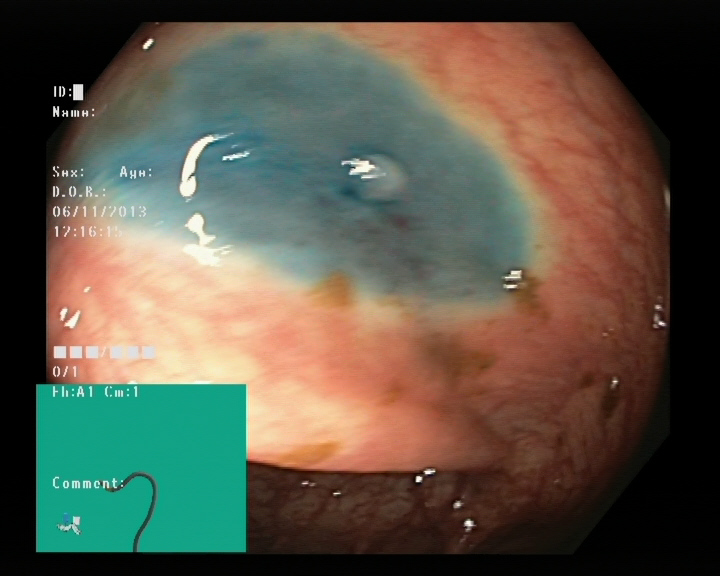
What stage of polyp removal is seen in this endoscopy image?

dyed and lifted polyp (pre-resection)